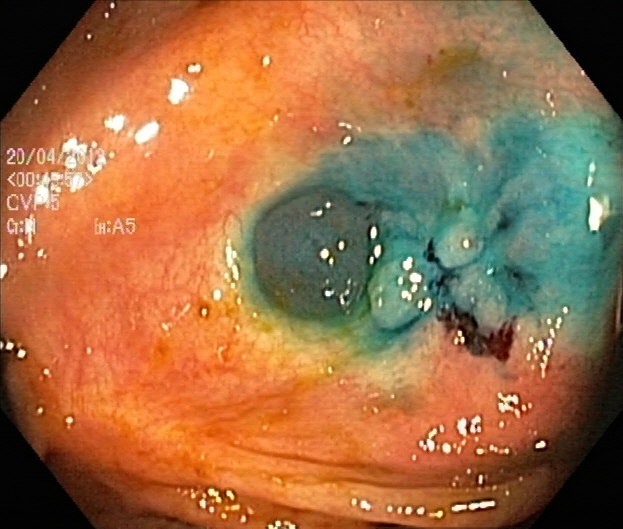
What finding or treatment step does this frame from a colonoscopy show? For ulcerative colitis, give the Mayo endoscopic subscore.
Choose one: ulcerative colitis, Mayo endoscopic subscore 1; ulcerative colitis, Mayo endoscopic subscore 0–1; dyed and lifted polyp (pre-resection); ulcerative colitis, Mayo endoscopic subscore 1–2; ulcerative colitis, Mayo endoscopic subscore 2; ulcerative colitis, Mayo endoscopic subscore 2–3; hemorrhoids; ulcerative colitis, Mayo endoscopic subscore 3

dyed and lifted polyp (pre-resection)